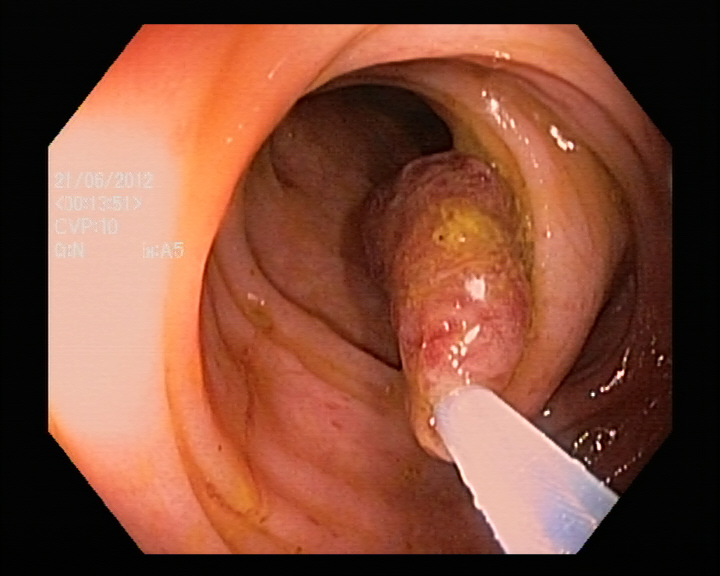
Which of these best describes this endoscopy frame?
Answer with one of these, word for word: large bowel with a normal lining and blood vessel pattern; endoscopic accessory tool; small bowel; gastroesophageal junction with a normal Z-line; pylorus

endoscopic accessory tool